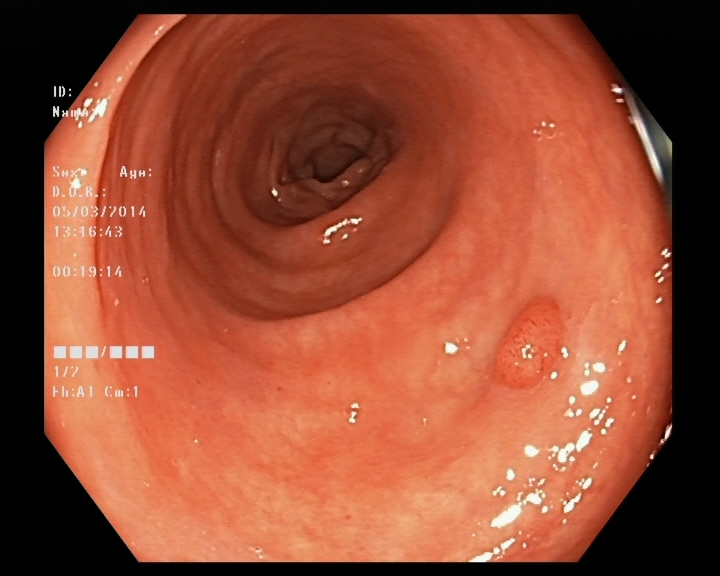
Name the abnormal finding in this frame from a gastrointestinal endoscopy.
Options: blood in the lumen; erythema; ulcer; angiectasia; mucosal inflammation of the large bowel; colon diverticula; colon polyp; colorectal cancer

colon polyp